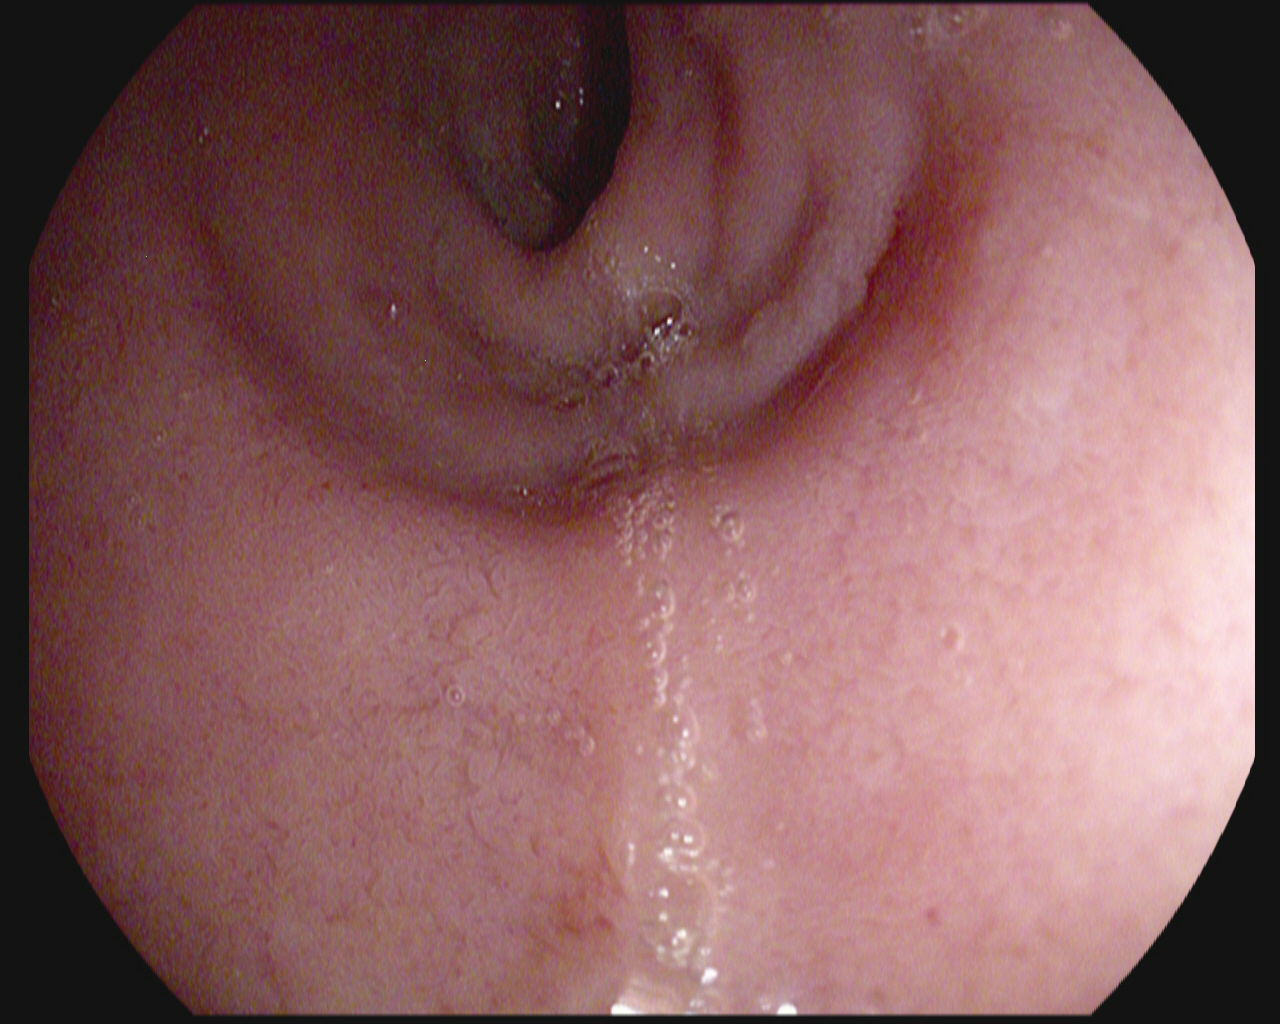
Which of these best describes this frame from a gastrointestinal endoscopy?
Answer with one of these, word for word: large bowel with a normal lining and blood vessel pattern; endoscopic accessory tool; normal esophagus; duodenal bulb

duodenal bulb